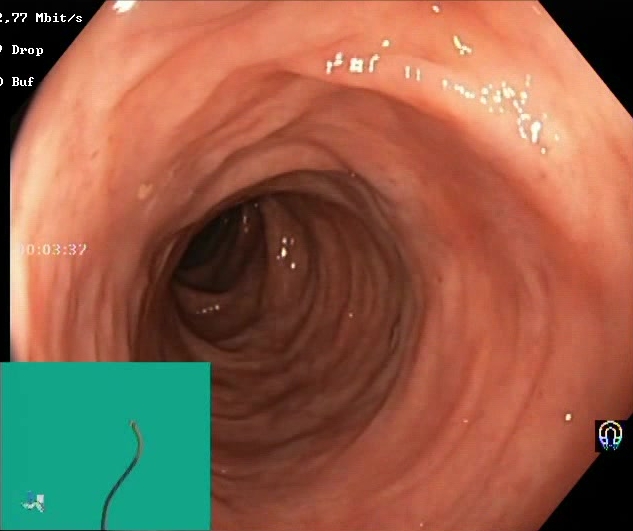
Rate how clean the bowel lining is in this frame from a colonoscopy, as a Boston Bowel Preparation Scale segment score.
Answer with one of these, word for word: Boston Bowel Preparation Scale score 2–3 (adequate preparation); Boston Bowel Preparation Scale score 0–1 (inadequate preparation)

Boston Bowel Preparation Scale score 2–3 (adequate preparation)